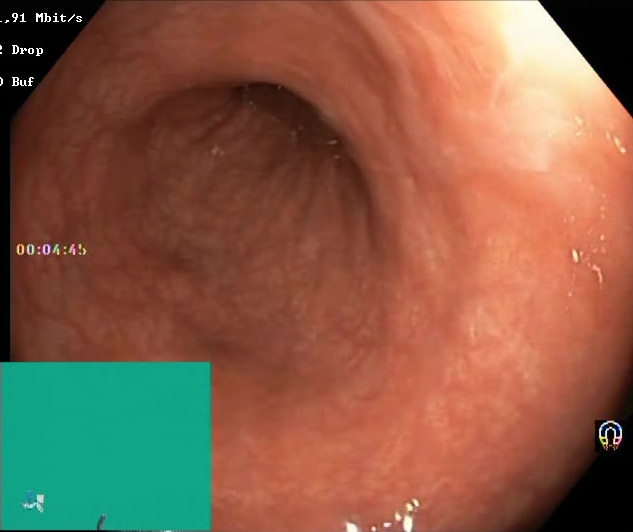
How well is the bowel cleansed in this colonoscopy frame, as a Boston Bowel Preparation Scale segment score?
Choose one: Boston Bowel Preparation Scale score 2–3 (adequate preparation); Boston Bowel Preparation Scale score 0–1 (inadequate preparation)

Boston Bowel Preparation Scale score 2–3 (adequate preparation)